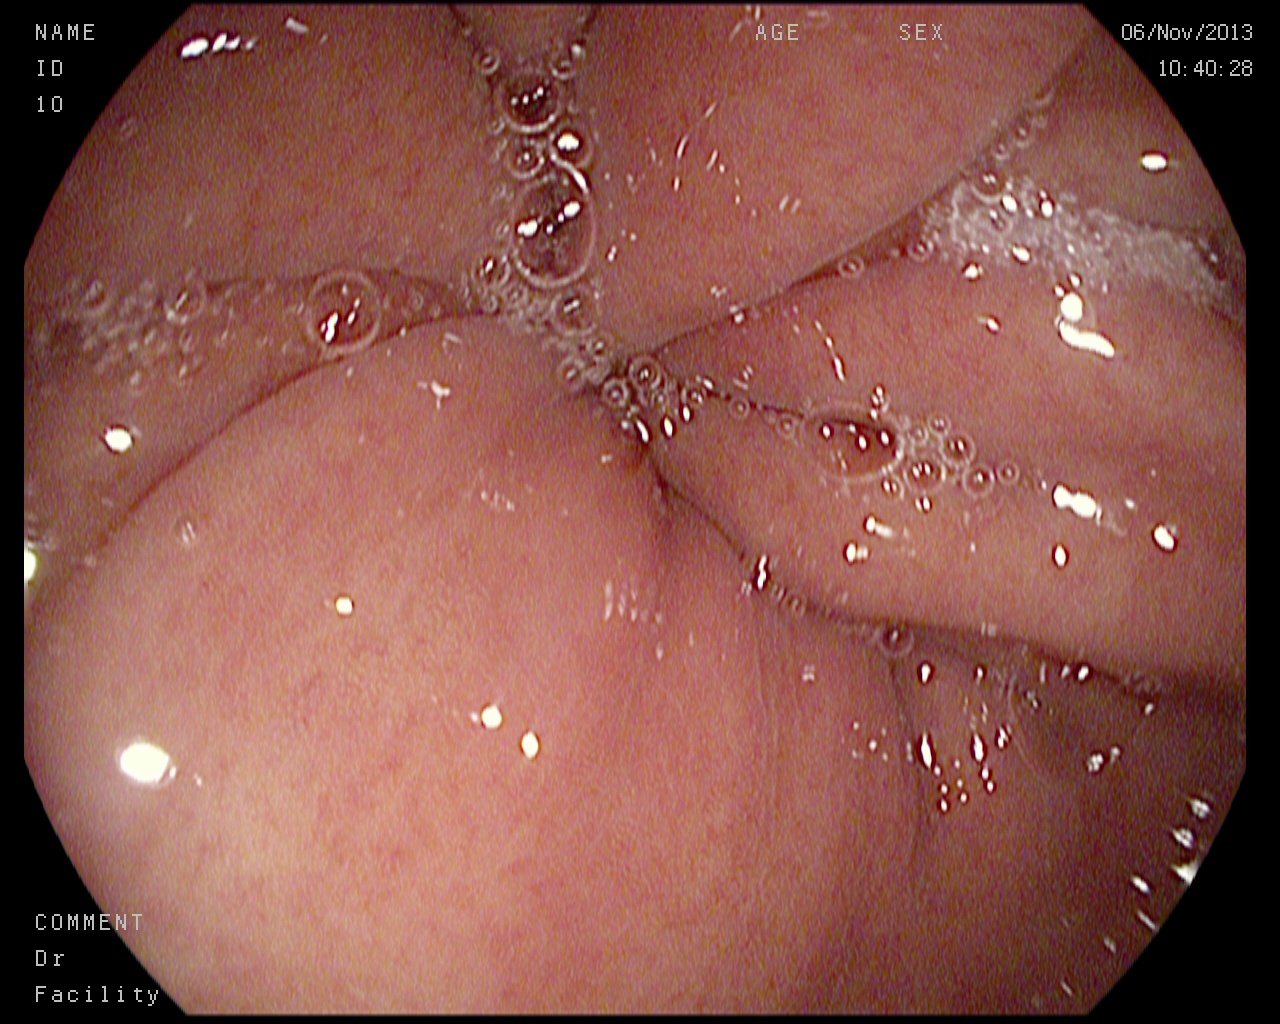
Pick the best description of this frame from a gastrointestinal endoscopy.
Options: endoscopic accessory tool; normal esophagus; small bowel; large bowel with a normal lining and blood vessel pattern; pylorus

normal esophagus